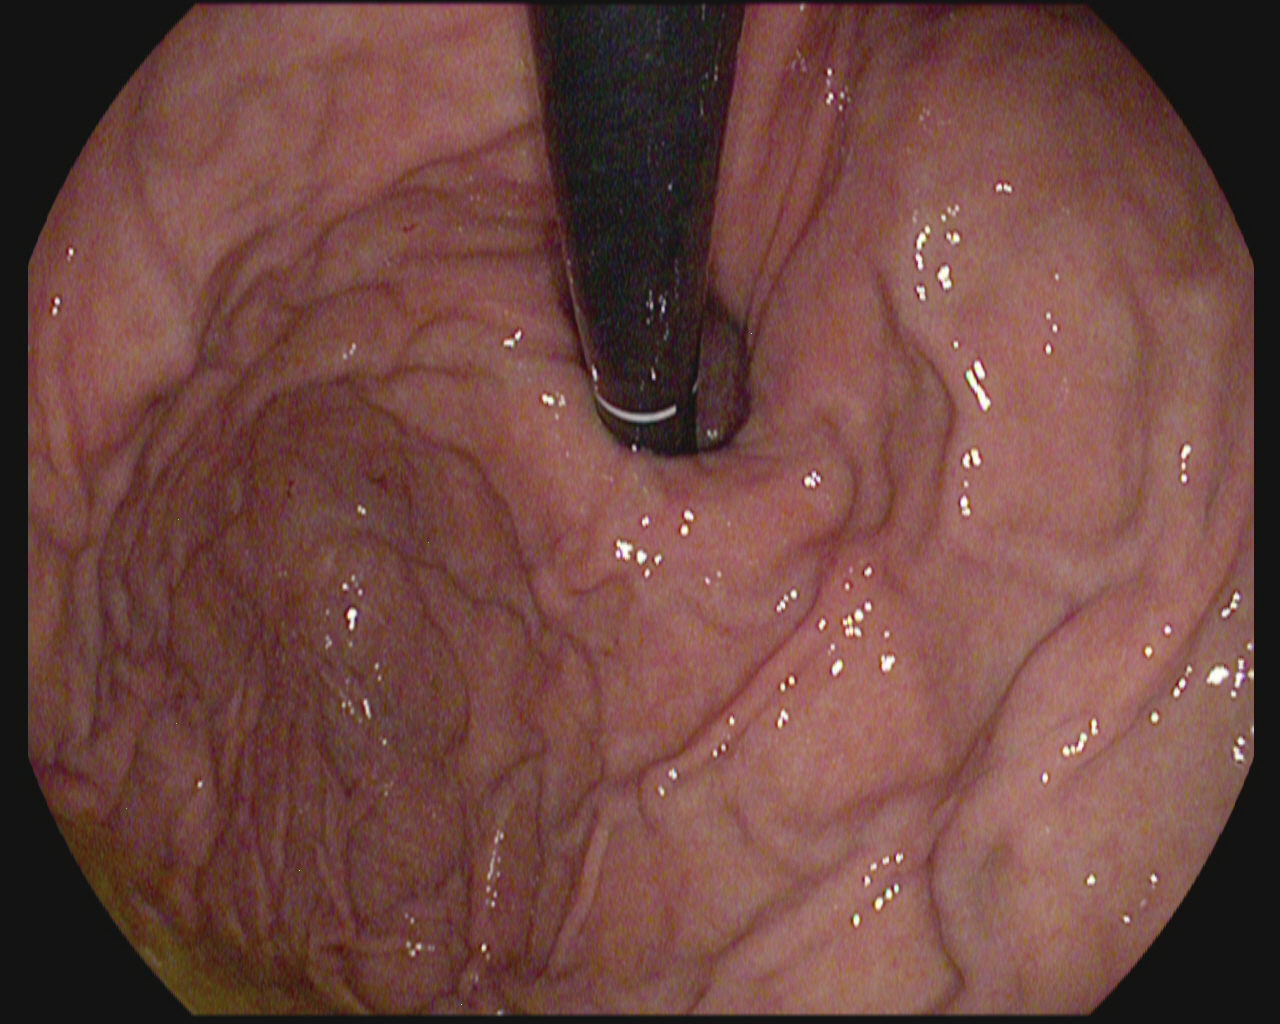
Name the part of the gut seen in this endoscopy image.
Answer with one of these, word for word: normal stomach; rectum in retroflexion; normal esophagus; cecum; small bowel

normal stomach